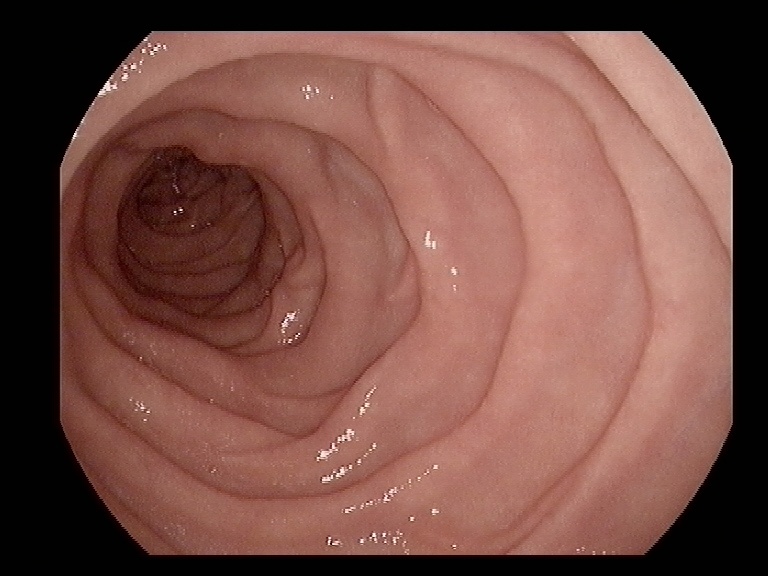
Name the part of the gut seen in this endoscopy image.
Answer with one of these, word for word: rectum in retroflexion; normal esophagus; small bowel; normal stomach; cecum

small bowel